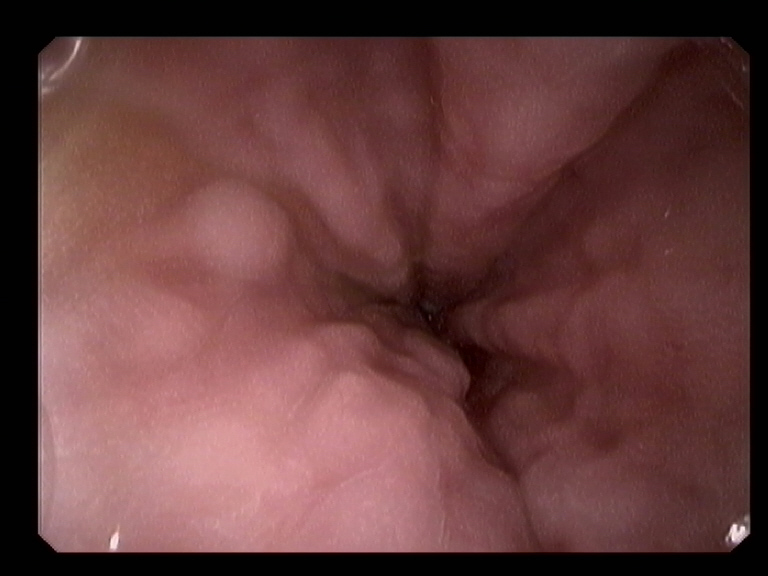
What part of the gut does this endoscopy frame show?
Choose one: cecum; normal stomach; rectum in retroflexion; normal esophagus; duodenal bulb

normal stomach